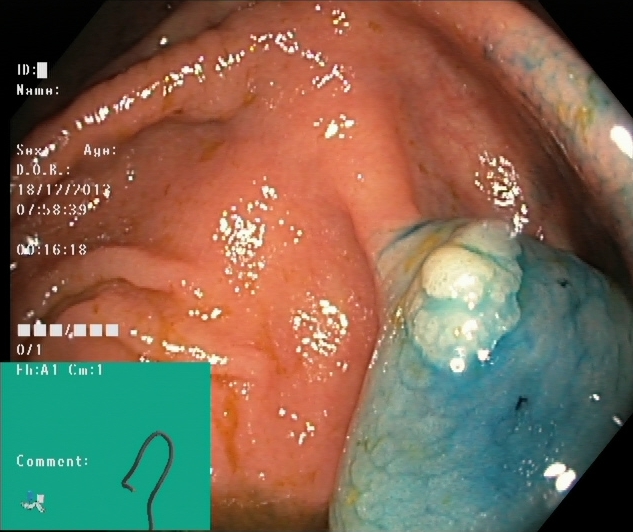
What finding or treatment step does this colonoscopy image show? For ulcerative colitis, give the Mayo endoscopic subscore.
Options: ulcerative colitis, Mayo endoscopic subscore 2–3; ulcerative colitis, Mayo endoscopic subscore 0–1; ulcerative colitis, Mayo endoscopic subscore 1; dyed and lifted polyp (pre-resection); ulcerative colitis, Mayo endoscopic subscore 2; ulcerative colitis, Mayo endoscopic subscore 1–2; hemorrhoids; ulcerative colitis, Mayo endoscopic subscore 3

dyed and lifted polyp (pre-resection)